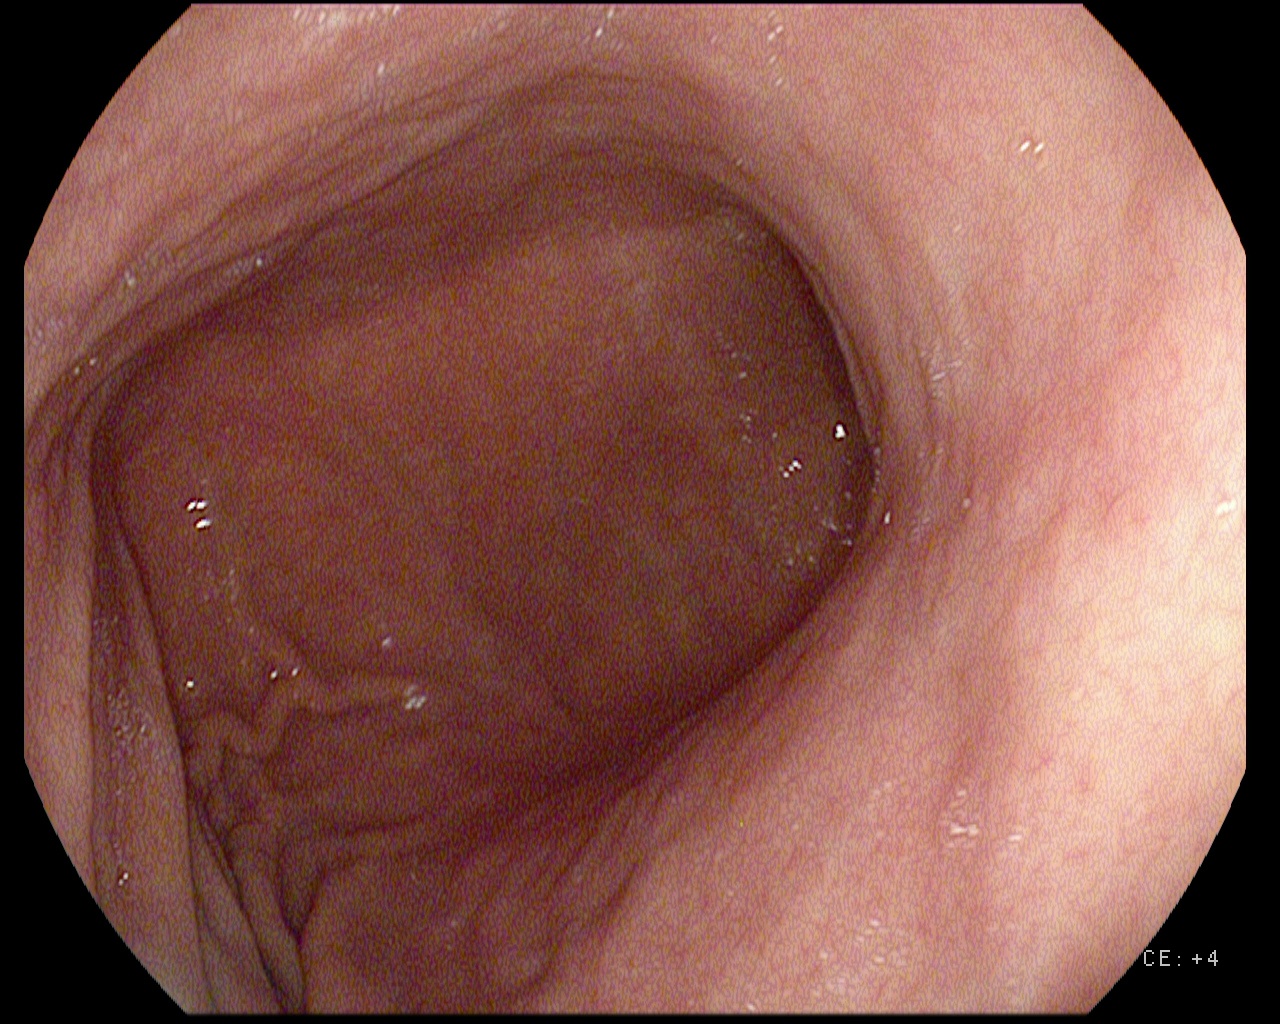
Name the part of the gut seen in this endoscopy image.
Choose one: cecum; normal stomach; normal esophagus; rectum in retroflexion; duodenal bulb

normal stomach